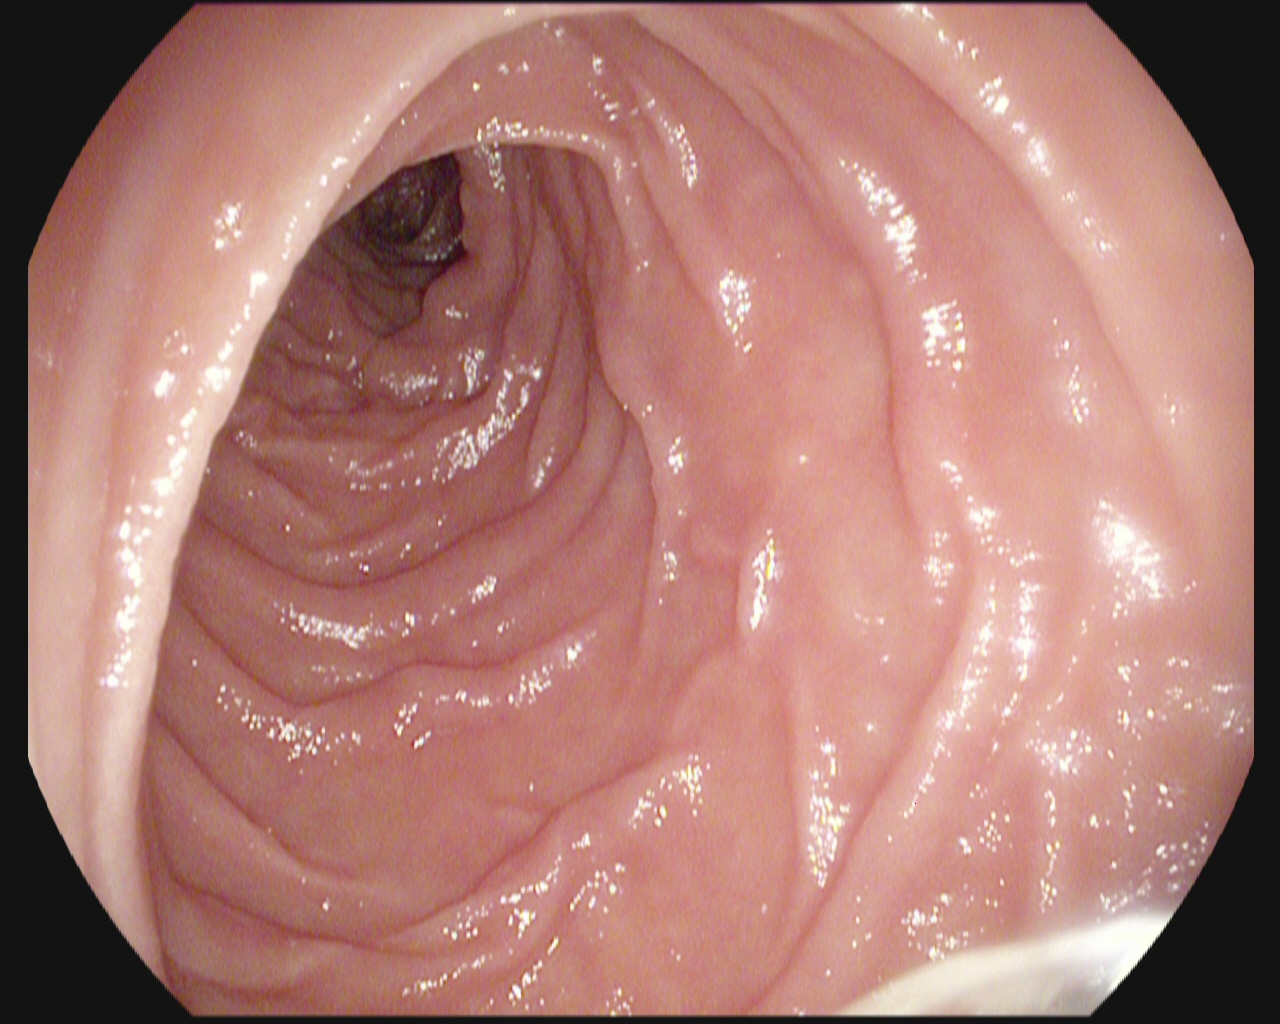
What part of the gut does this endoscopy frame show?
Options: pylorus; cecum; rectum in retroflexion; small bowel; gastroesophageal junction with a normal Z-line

small bowel